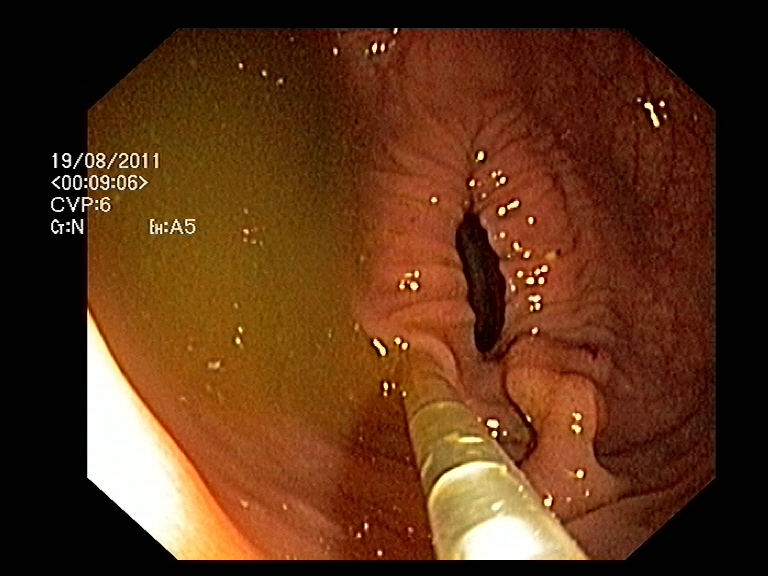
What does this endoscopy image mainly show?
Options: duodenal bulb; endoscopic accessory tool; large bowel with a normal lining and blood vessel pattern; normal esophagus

endoscopic accessory tool